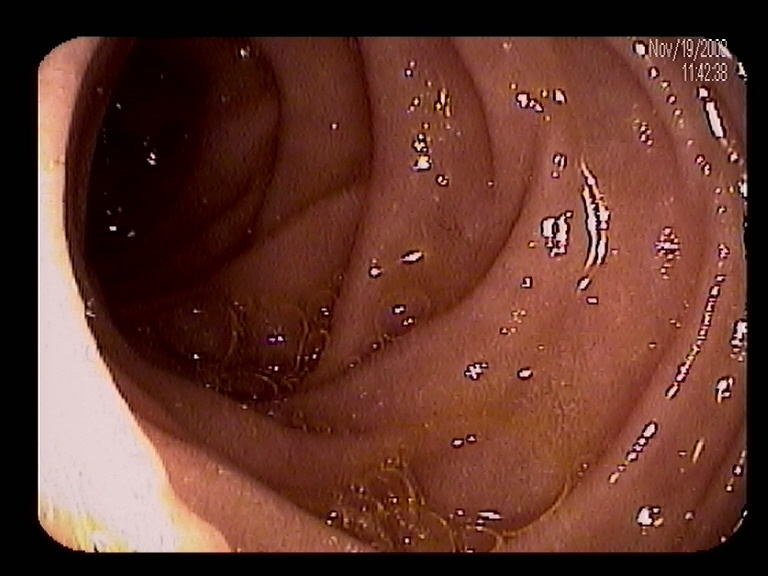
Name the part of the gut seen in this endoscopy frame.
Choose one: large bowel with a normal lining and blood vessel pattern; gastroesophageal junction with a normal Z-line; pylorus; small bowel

small bowel